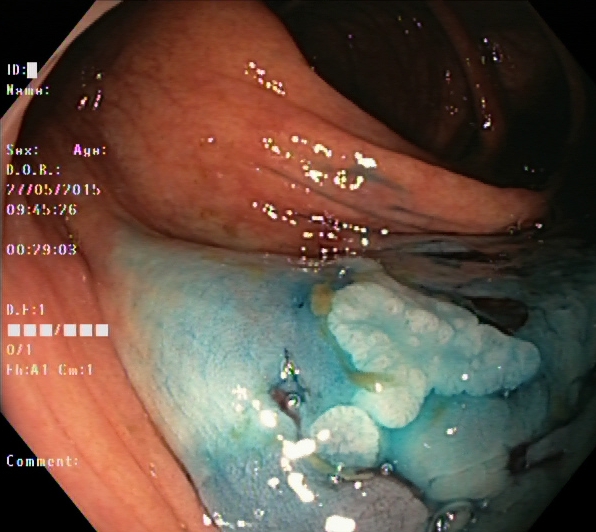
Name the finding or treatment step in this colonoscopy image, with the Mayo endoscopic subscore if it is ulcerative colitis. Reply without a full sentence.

dyed and lifted polyp (pre-resection)